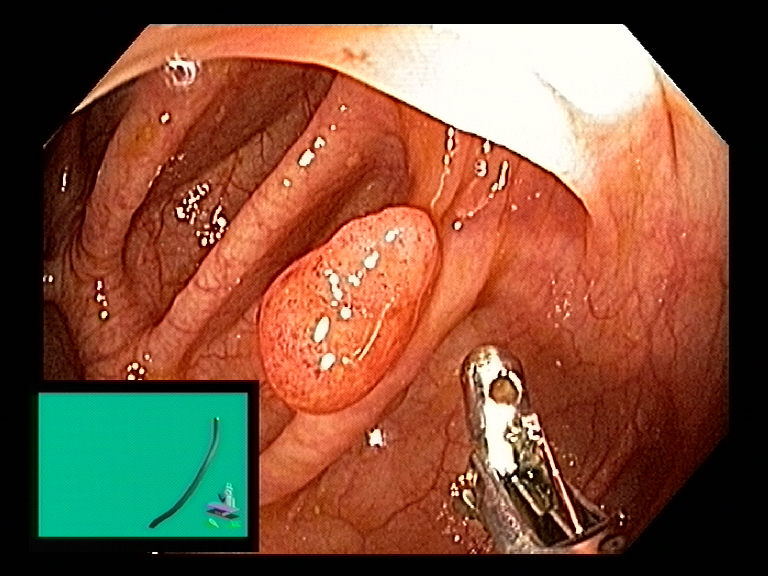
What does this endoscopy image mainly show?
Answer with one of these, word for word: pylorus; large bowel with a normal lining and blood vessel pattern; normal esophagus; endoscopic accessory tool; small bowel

endoscopic accessory tool